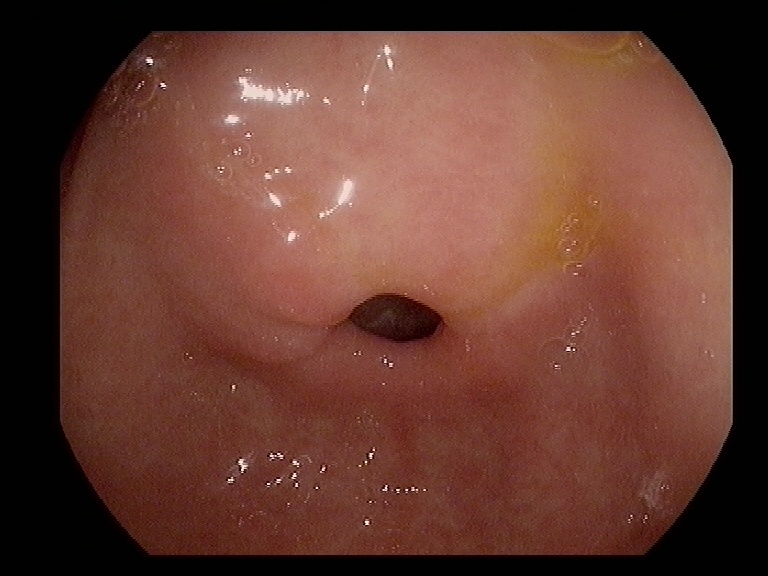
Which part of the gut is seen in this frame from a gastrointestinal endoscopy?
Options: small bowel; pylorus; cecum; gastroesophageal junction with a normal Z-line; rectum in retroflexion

pylorus